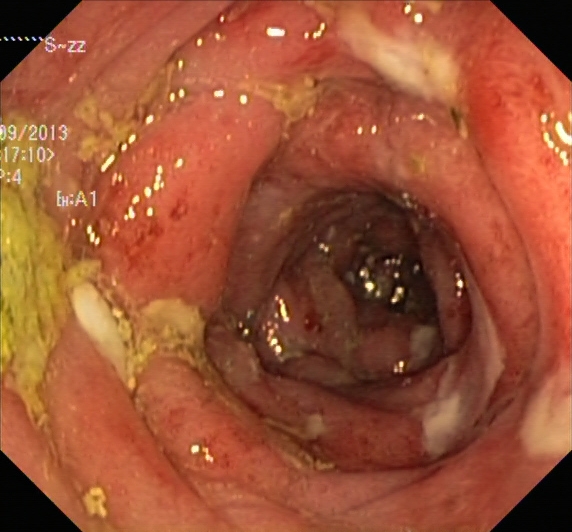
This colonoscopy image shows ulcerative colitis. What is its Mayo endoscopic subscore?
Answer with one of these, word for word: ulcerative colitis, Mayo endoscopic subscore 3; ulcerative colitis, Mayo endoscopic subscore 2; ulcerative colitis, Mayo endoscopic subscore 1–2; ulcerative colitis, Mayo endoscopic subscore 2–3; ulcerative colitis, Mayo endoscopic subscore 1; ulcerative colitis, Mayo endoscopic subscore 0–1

ulcerative colitis, Mayo endoscopic subscore 3